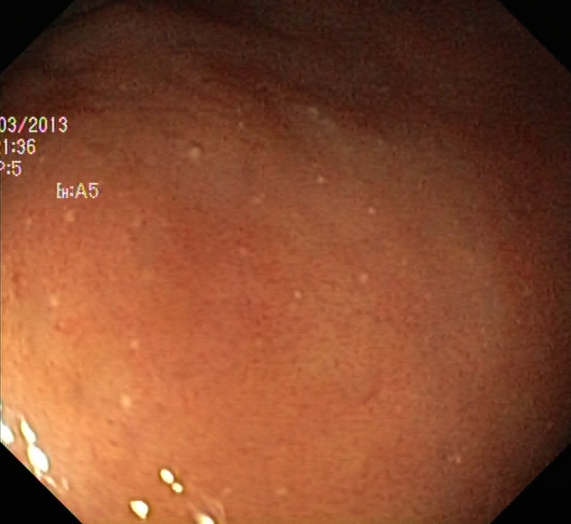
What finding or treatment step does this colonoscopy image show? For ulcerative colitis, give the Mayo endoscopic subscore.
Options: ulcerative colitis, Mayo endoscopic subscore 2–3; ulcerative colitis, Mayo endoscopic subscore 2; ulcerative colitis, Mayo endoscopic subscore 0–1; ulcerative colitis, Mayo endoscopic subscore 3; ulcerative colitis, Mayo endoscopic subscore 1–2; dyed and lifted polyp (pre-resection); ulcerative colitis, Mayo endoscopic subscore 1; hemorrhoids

ulcerative colitis, Mayo endoscopic subscore 2